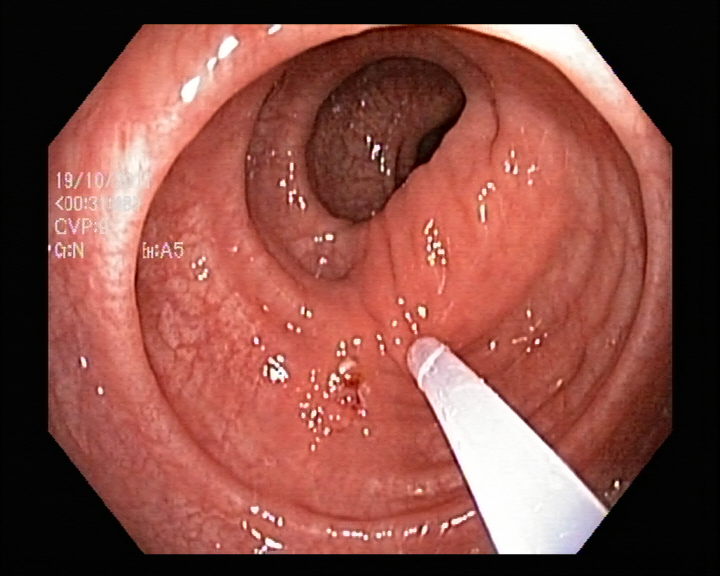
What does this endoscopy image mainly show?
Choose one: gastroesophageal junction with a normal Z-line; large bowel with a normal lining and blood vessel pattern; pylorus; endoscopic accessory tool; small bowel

endoscopic accessory tool